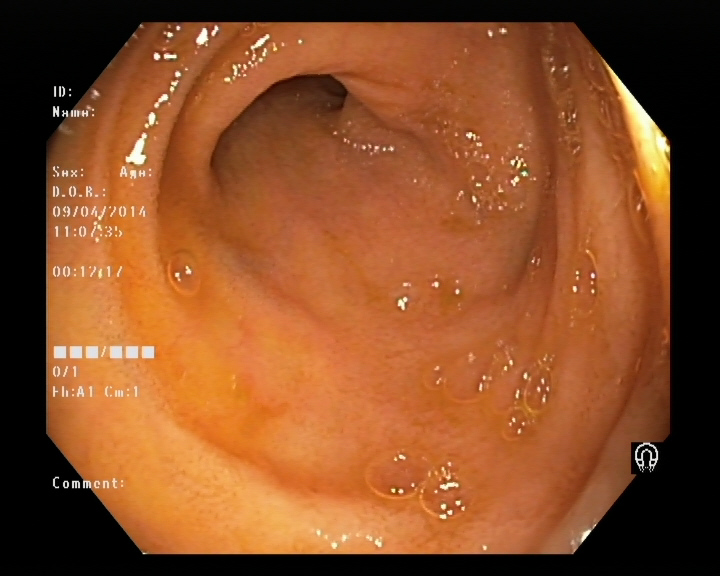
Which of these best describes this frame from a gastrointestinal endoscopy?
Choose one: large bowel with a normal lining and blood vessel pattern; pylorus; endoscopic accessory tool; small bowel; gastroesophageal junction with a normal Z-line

small bowel